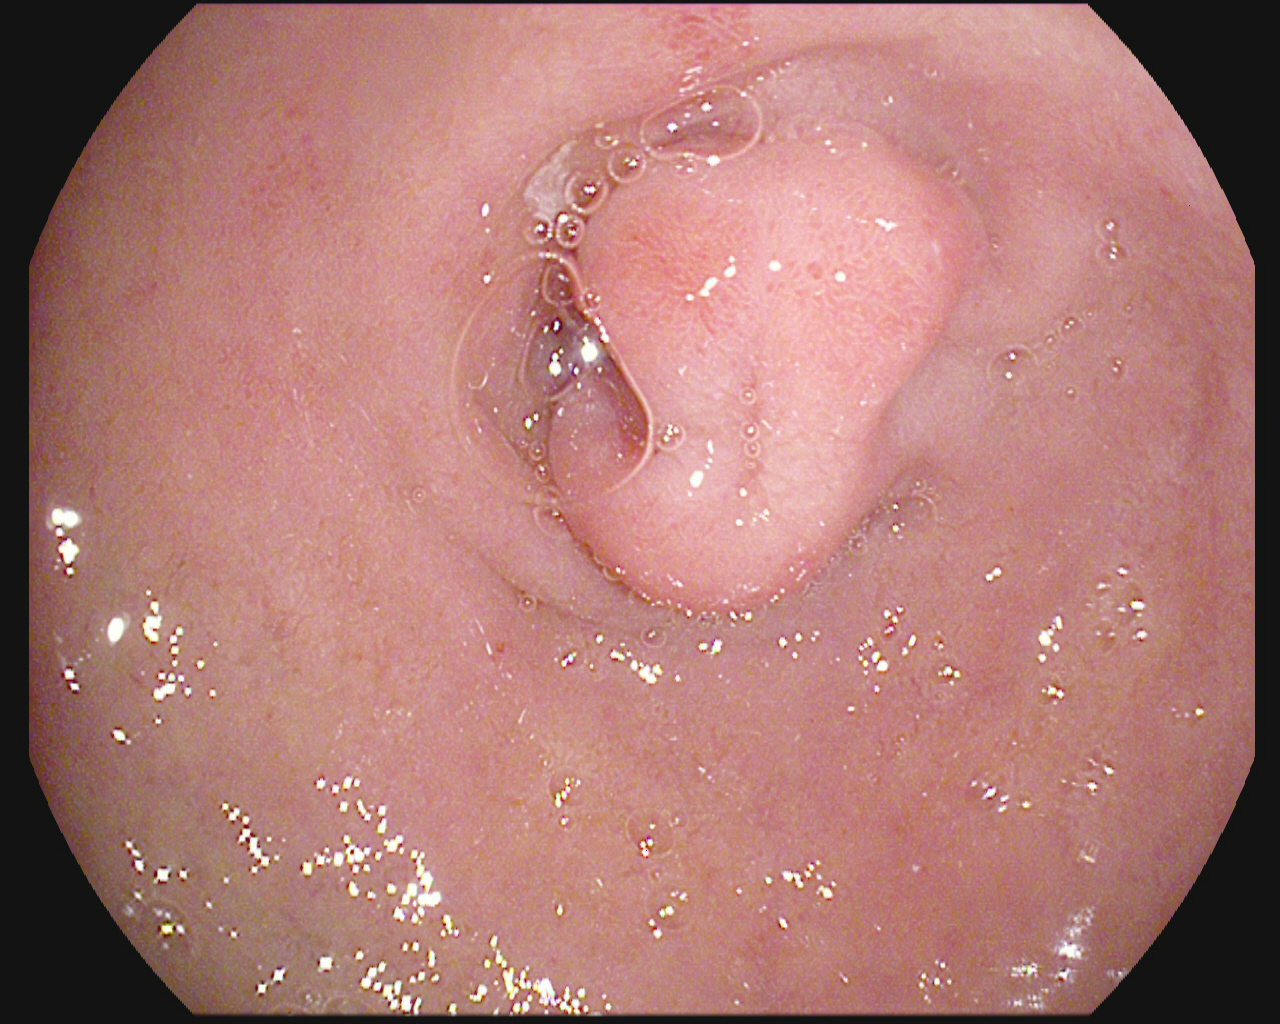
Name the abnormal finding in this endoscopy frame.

gastric polyp